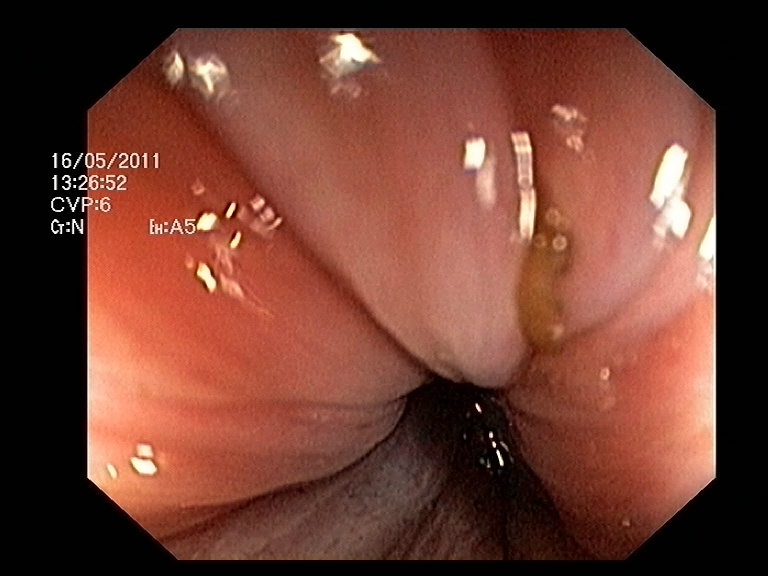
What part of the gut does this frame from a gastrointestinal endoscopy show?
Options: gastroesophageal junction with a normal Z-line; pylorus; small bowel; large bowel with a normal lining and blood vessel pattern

large bowel with a normal lining and blood vessel pattern